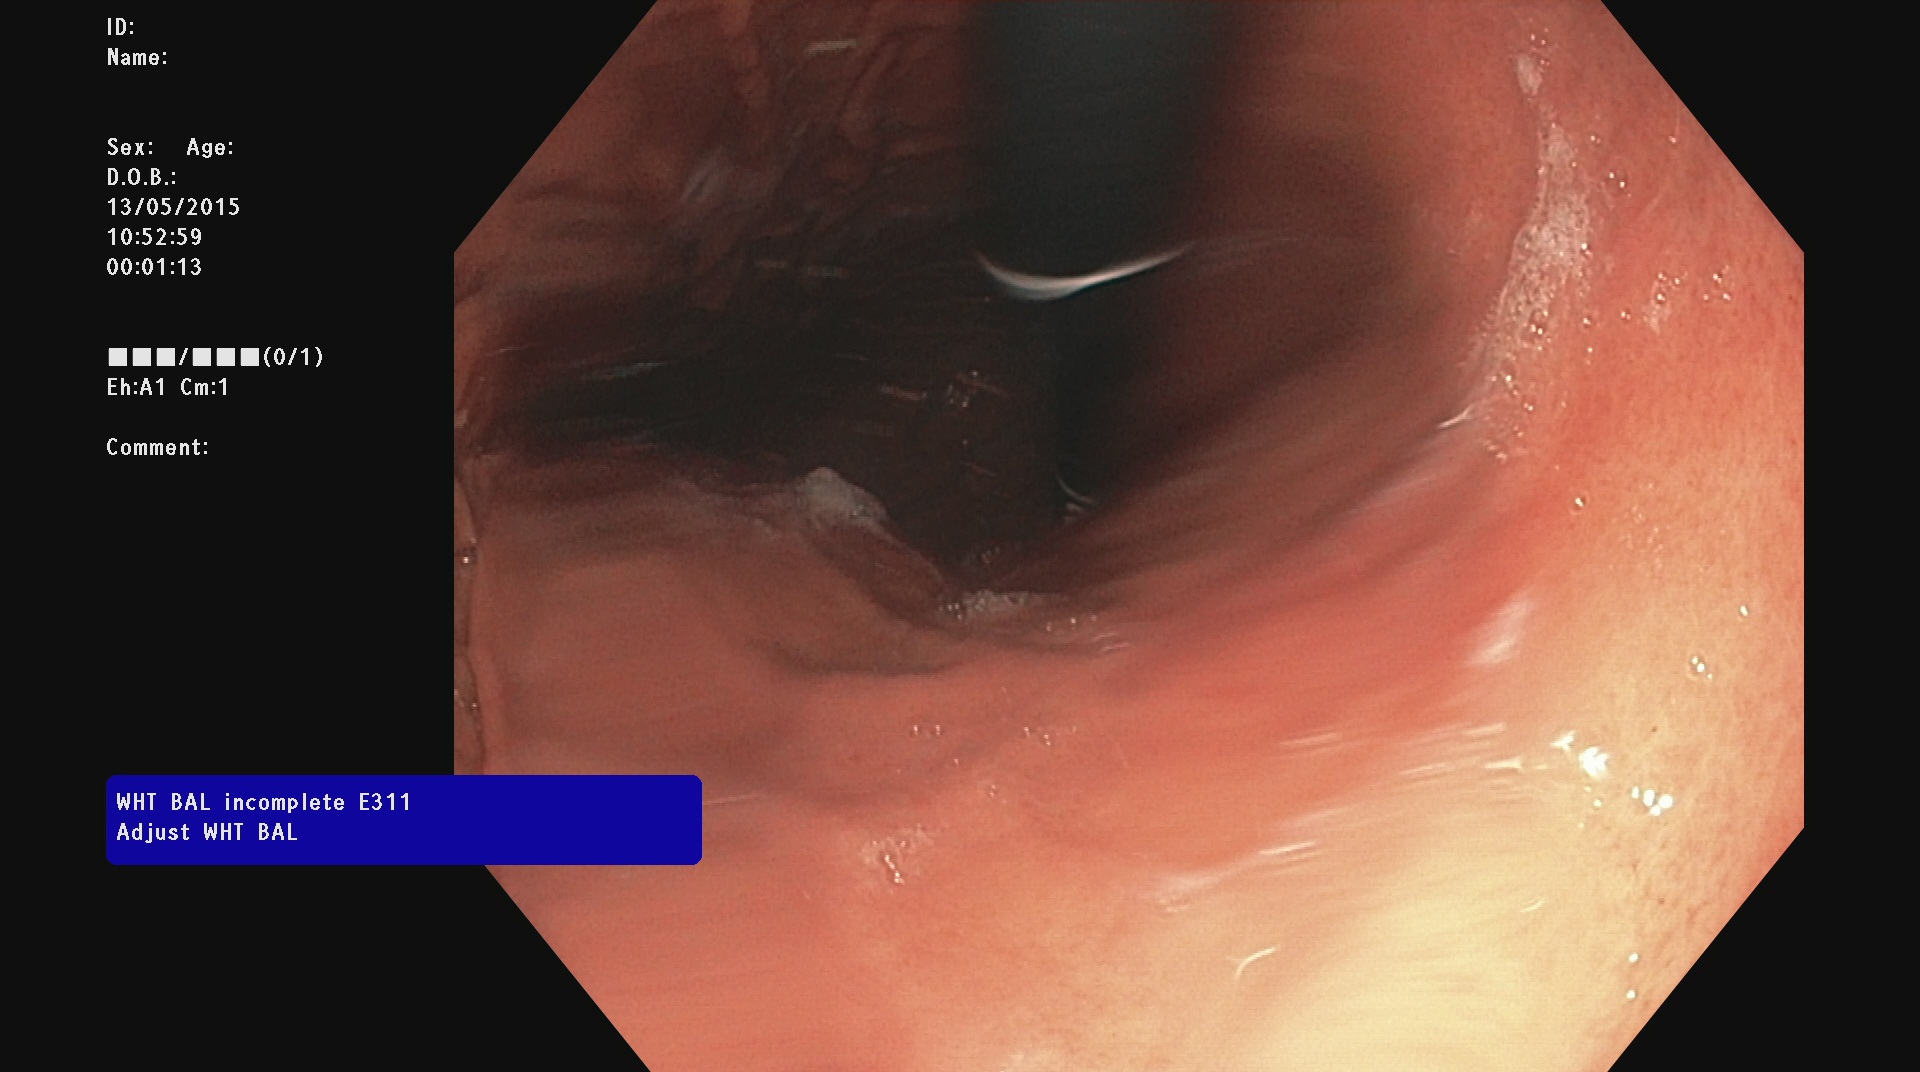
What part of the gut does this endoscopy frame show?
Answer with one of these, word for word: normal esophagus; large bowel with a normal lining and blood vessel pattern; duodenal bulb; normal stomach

normal stomach